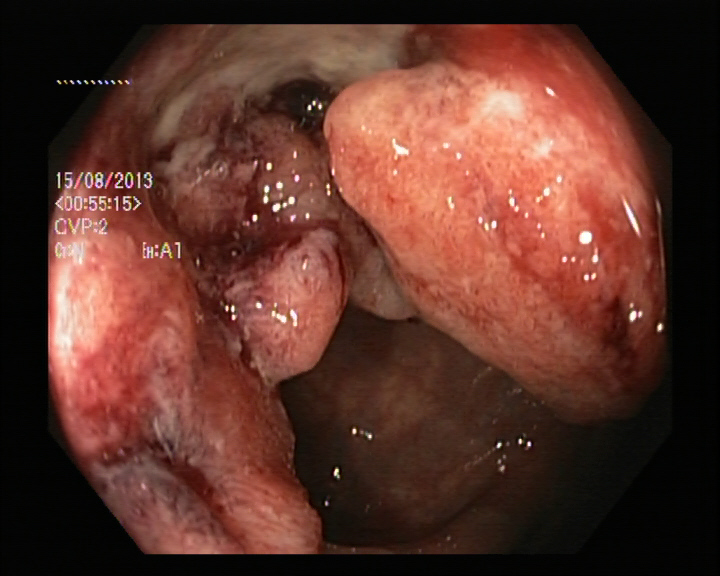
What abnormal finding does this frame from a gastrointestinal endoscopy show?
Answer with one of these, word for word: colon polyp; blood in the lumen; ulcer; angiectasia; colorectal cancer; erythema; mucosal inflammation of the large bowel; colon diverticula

colorectal cancer